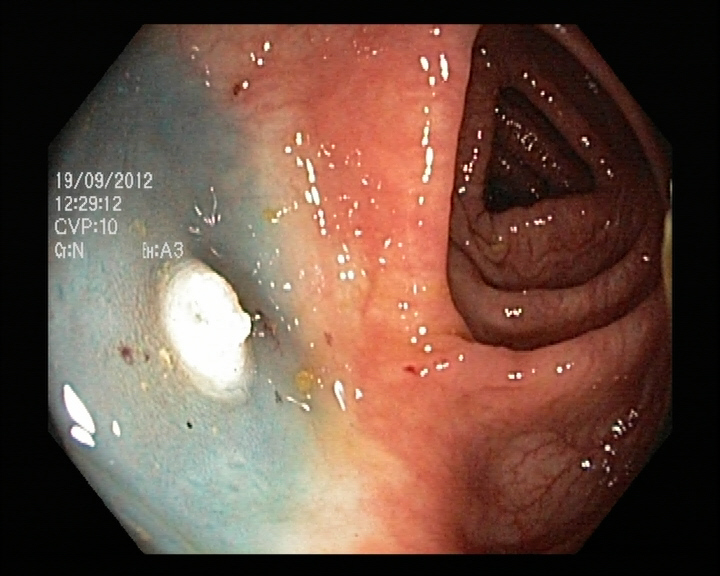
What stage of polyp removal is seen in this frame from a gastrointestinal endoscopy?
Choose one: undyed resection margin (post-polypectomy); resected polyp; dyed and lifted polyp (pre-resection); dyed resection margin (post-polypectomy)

dyed and lifted polyp (pre-resection)